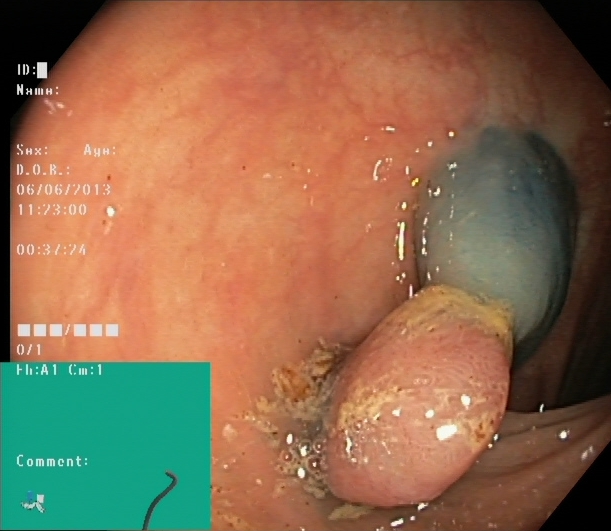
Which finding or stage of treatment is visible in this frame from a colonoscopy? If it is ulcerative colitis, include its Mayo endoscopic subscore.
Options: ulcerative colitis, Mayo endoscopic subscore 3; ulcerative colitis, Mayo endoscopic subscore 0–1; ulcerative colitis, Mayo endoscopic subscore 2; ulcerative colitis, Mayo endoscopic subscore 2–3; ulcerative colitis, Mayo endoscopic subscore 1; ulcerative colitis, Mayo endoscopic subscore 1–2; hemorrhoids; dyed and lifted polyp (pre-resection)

dyed and lifted polyp (pre-resection)